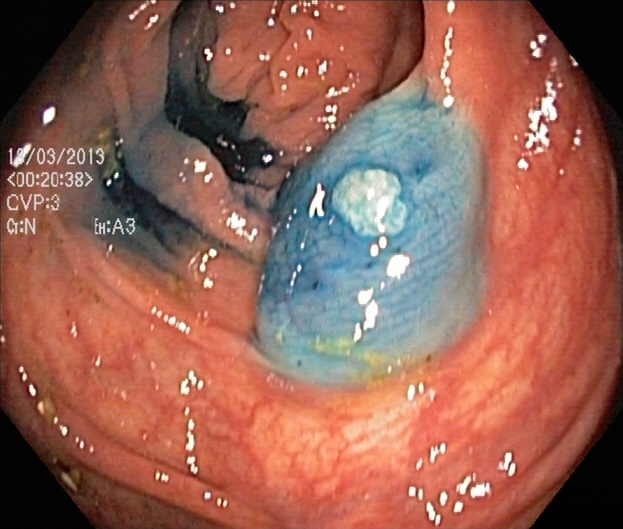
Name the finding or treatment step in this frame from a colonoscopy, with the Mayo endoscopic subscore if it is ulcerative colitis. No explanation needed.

dyed and lifted polyp (pre-resection)